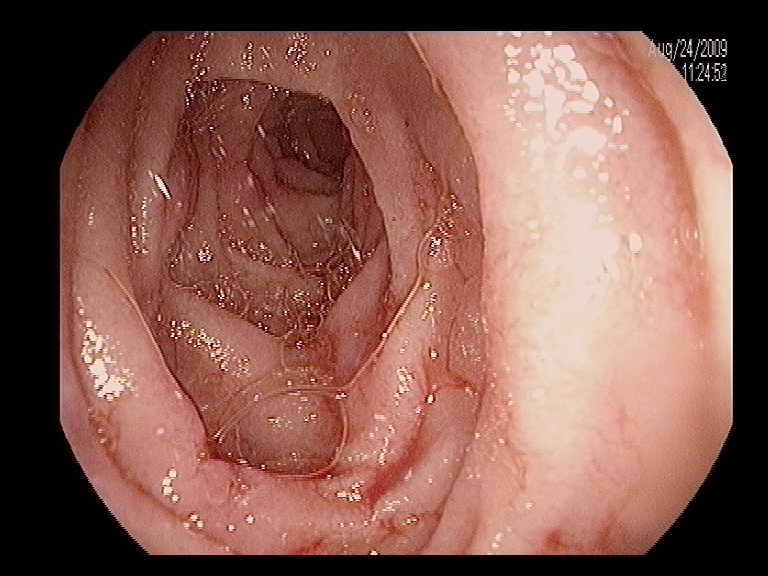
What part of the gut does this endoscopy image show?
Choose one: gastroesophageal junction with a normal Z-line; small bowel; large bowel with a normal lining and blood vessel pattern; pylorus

small bowel